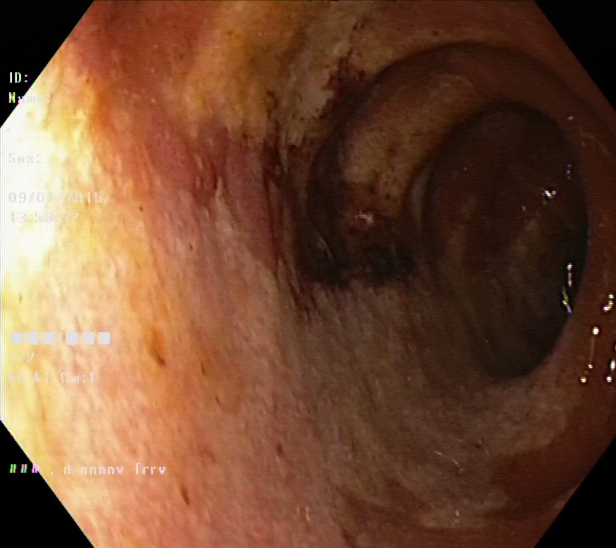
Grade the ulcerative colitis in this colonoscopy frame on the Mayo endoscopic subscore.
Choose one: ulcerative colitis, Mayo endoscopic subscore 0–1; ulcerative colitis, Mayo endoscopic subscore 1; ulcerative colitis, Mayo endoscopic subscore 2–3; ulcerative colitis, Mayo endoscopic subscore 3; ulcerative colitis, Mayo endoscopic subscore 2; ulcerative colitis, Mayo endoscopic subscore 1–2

ulcerative colitis, Mayo endoscopic subscore 1